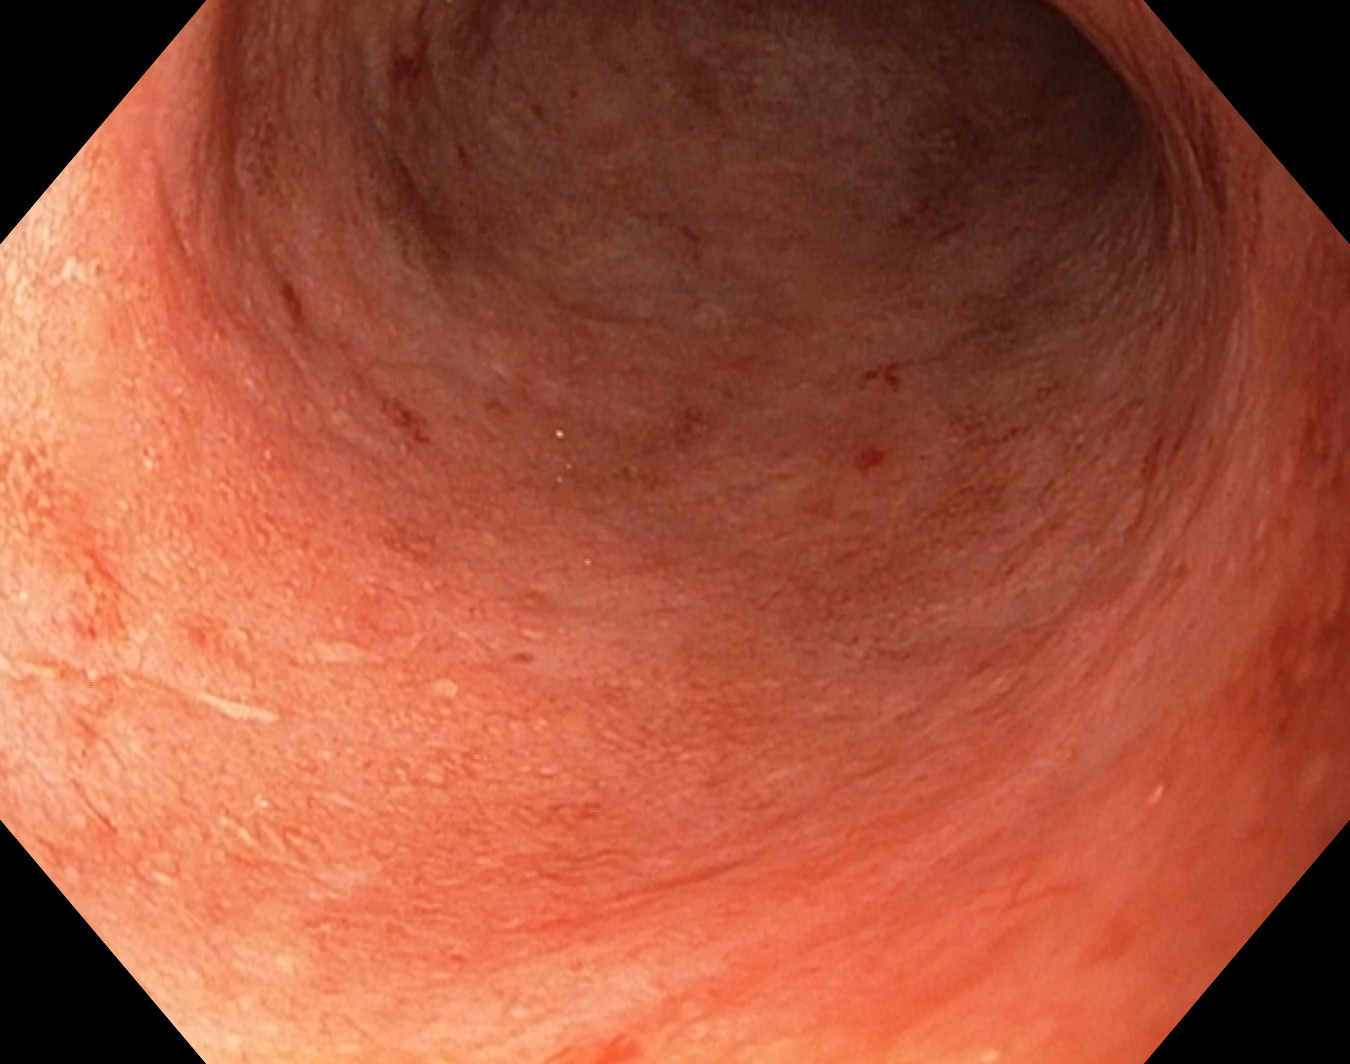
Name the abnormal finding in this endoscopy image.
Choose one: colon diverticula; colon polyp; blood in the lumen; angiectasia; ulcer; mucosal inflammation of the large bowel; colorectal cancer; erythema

mucosal inflammation of the large bowel